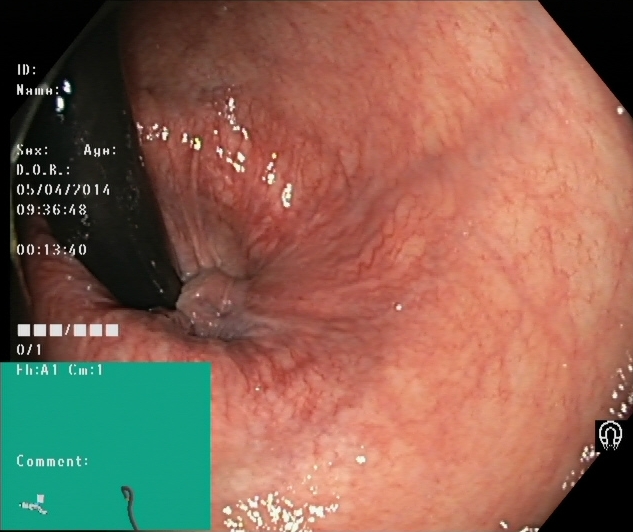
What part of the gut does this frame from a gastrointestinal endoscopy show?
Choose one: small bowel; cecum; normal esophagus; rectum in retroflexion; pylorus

rectum in retroflexion